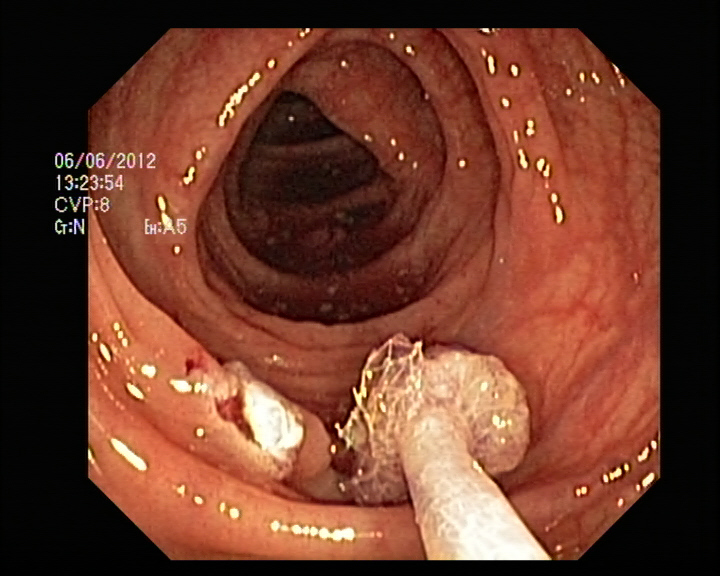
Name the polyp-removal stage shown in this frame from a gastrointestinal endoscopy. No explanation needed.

resected polyp